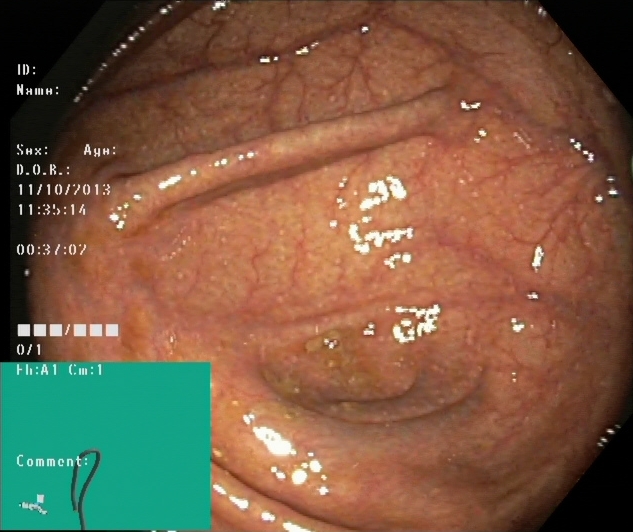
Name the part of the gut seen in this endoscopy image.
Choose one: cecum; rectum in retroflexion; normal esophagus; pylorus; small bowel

cecum